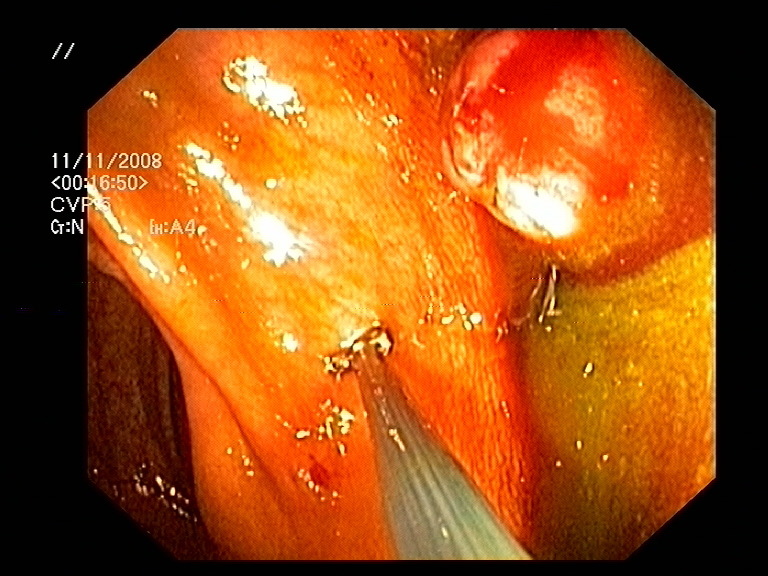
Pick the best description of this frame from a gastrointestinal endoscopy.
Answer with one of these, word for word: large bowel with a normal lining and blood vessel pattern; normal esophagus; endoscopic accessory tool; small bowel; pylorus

endoscopic accessory tool